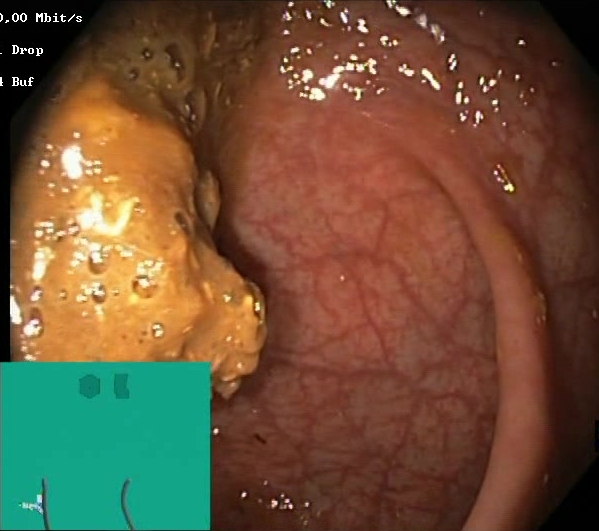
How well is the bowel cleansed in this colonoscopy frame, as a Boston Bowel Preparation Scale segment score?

Boston Bowel Preparation Scale score 0–1 (inadequate preparation)